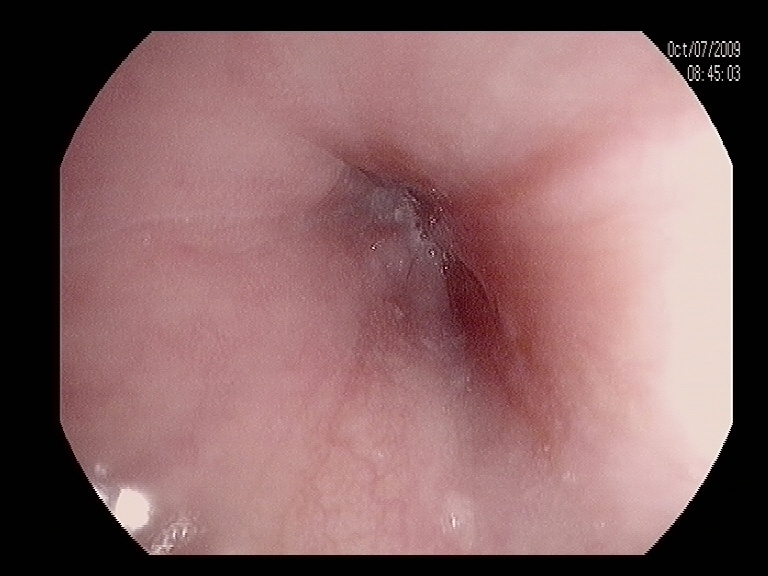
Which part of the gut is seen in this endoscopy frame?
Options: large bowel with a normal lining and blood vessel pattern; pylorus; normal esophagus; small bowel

normal esophagus